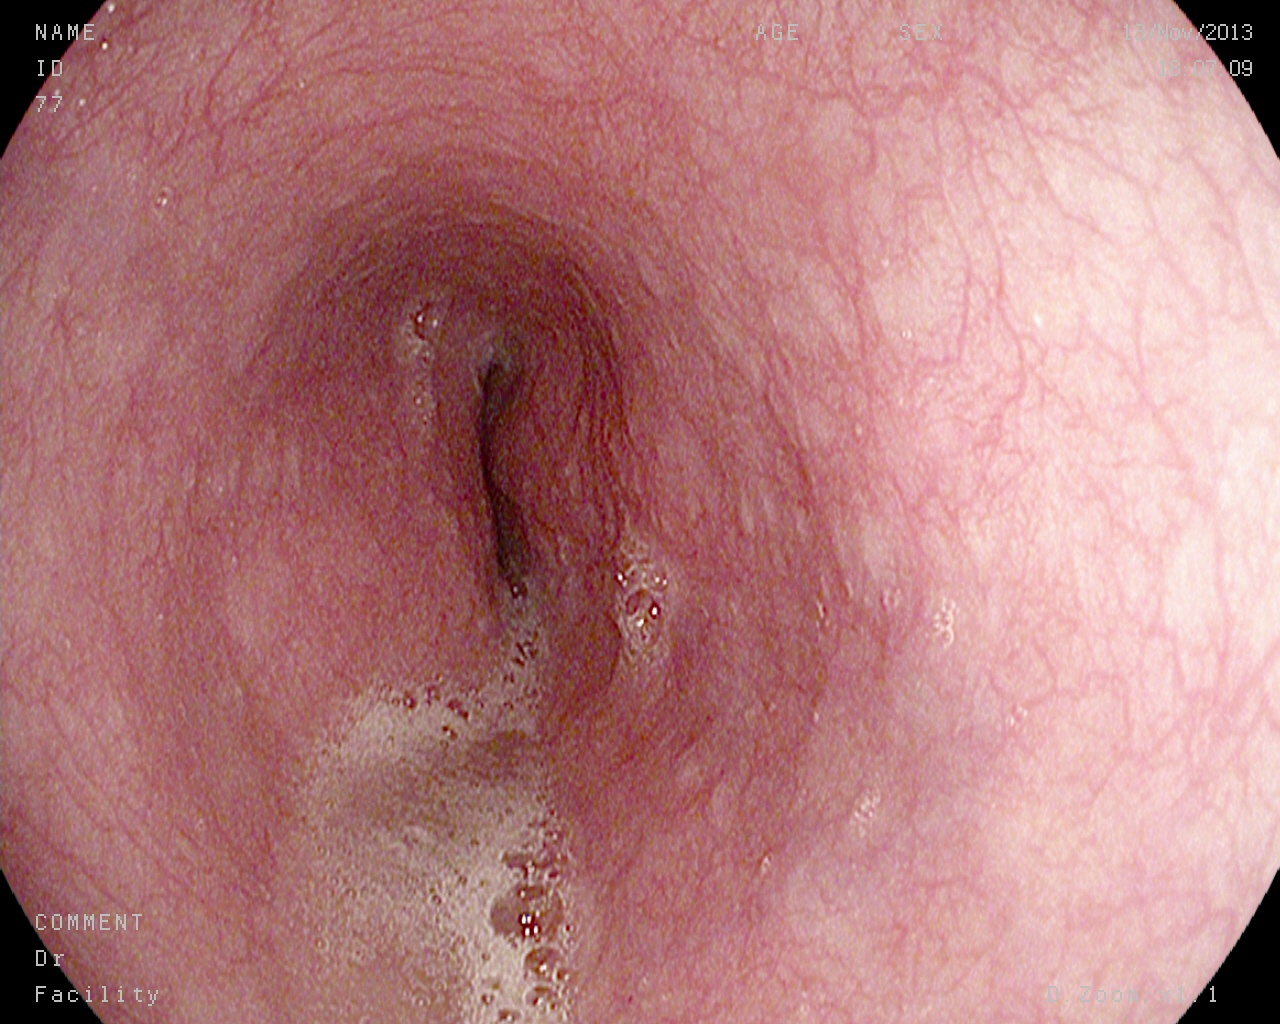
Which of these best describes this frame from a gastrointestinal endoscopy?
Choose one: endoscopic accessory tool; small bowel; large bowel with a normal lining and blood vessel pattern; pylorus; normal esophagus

normal esophagus